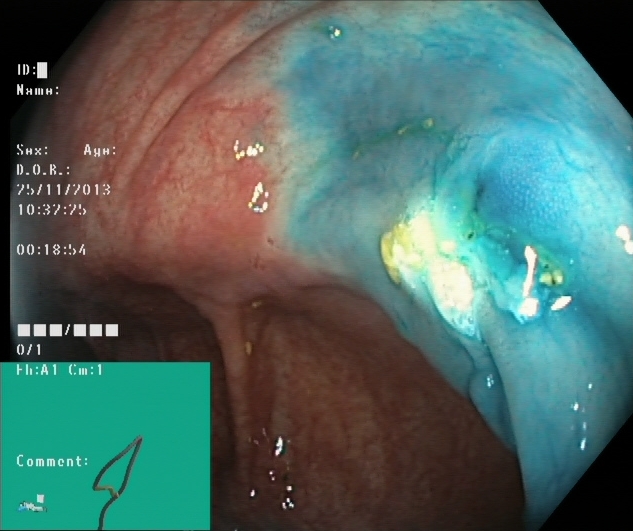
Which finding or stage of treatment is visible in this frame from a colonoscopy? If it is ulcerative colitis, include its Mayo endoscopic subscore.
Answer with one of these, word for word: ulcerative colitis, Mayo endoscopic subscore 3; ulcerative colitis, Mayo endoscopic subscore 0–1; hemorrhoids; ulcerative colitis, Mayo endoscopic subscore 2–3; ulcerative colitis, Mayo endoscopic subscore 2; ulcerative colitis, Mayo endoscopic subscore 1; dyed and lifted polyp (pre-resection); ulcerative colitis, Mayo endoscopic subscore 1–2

dyed and lifted polyp (pre-resection)